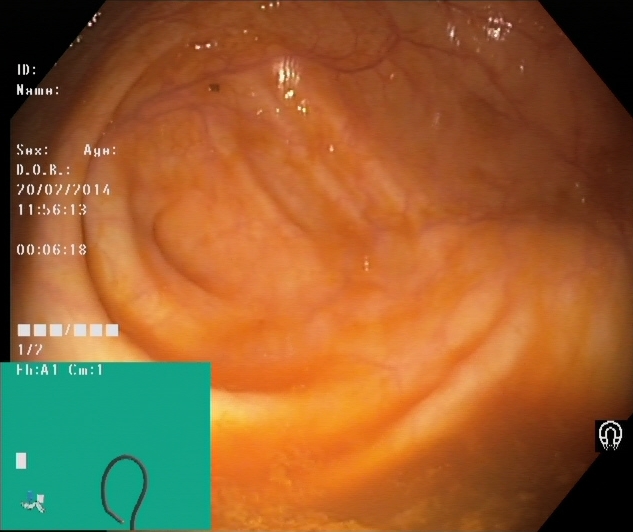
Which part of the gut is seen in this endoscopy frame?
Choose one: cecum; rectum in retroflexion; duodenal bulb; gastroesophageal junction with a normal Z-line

cecum